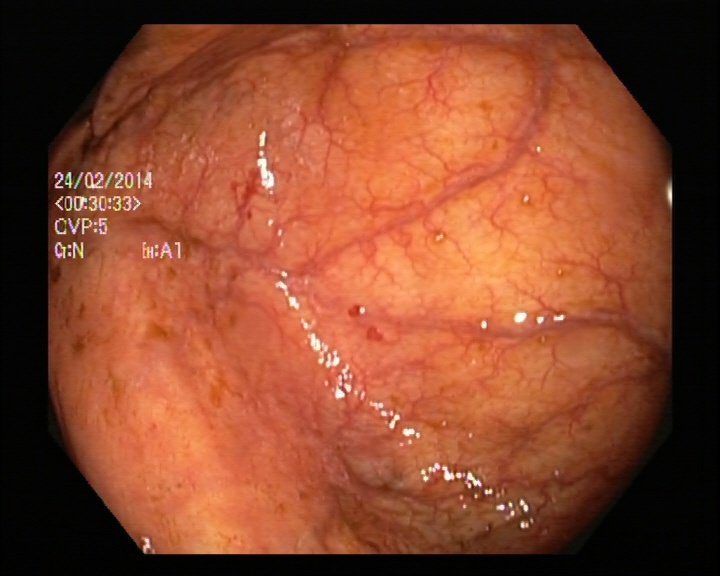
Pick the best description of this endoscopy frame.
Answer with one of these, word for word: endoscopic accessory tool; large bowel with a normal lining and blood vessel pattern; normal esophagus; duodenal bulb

large bowel with a normal lining and blood vessel pattern